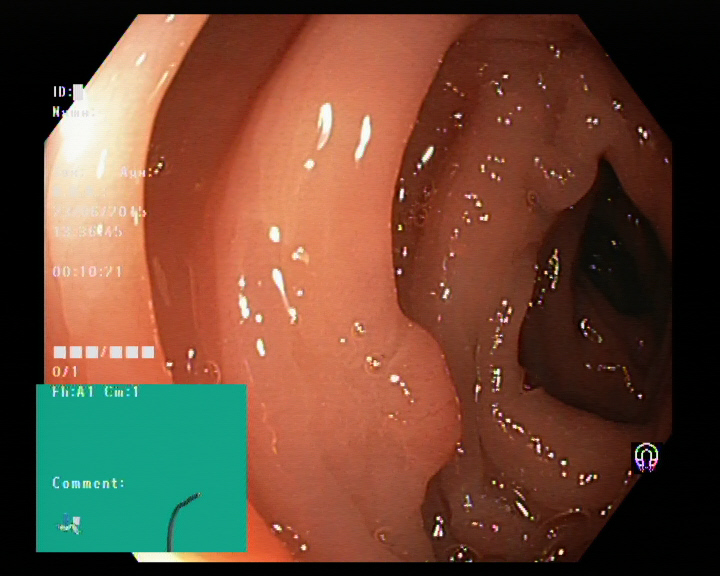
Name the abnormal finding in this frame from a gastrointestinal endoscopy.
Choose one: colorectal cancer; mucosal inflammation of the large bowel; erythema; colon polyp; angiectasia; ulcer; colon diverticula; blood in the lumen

colon polyp